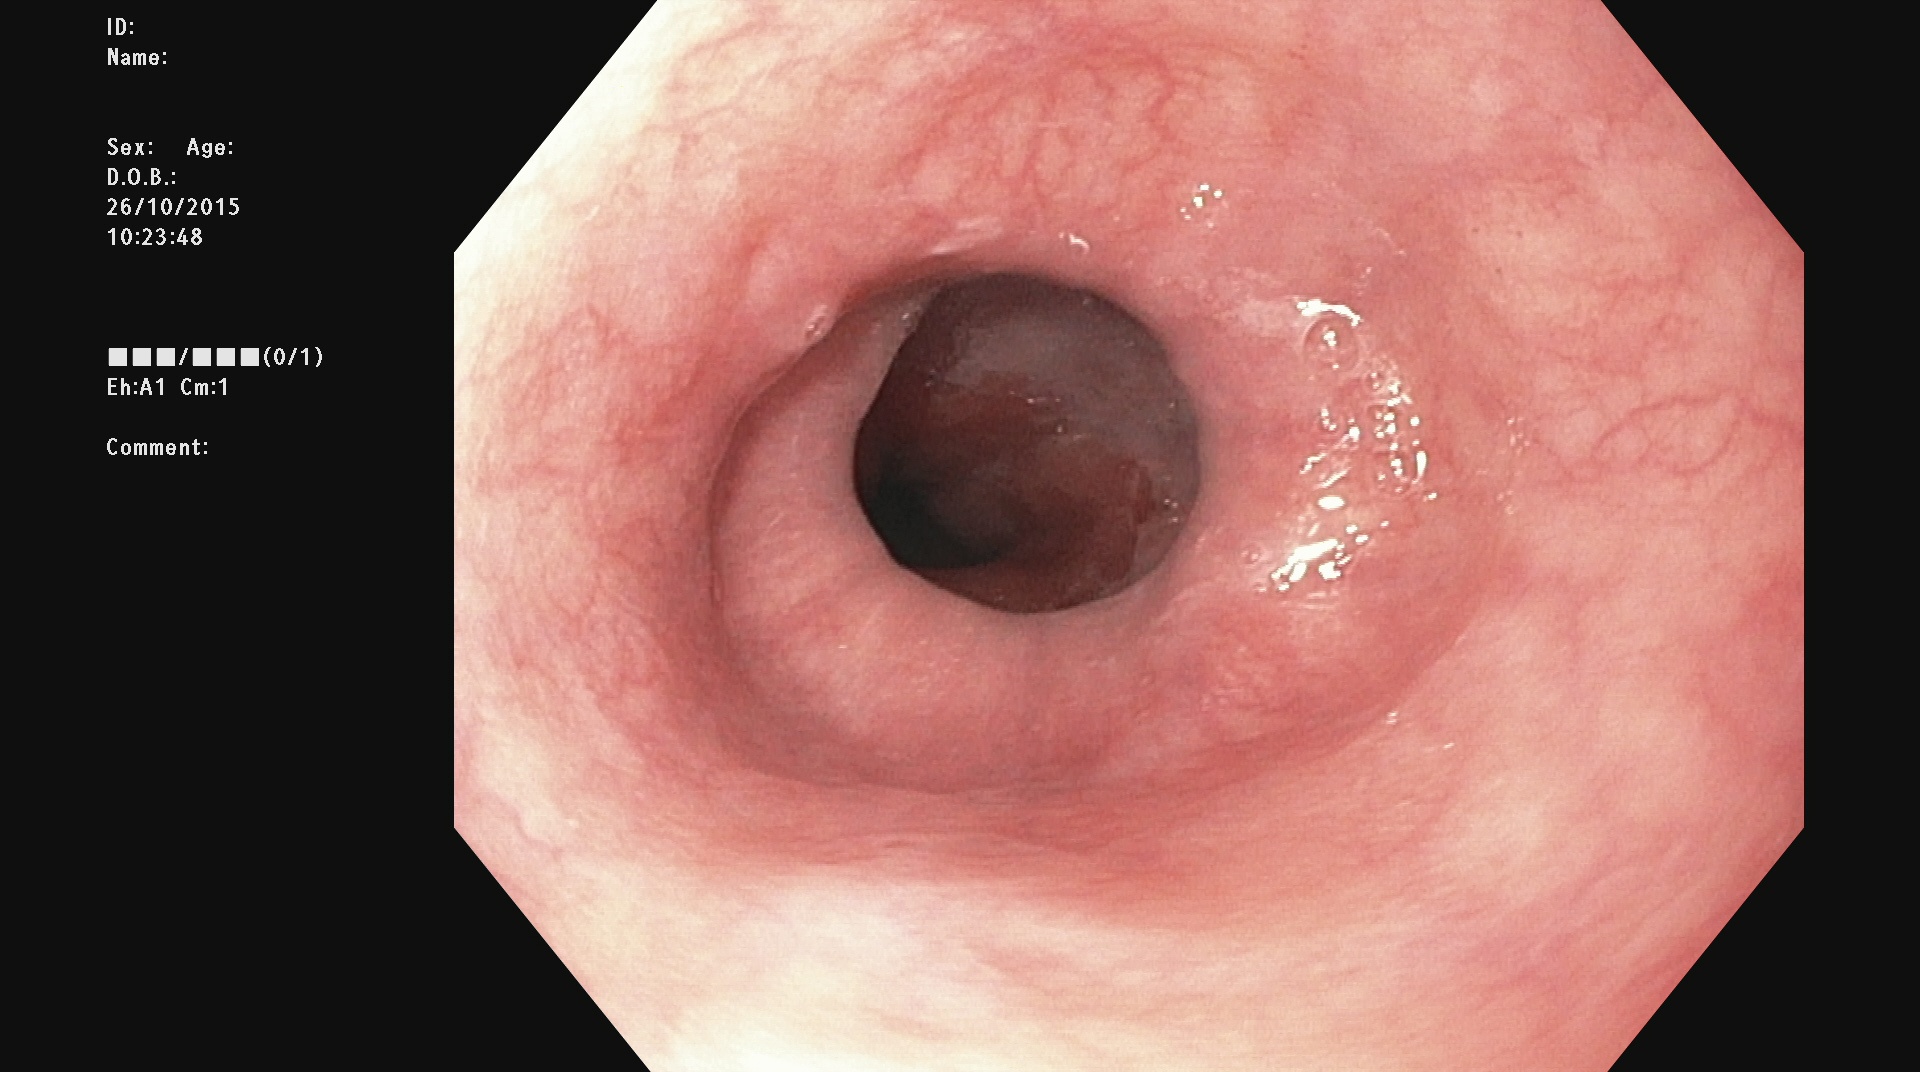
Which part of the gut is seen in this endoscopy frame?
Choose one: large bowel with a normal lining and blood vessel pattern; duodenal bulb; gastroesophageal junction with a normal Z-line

gastroesophageal junction with a normal Z-line